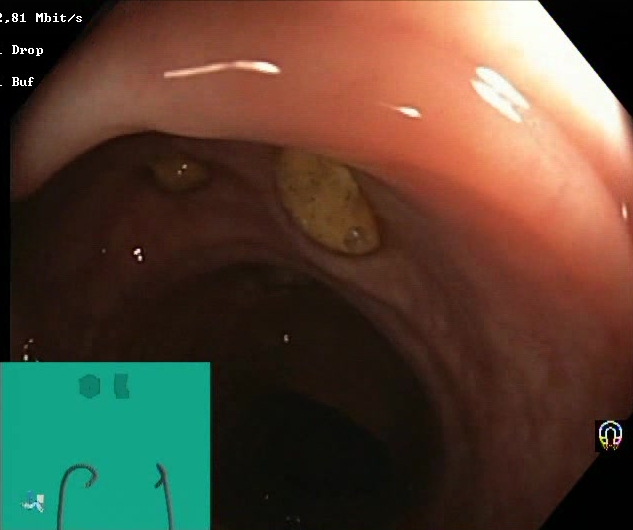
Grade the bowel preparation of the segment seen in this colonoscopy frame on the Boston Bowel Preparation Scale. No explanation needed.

Boston Bowel Preparation Scale score 2–3 (adequate preparation)